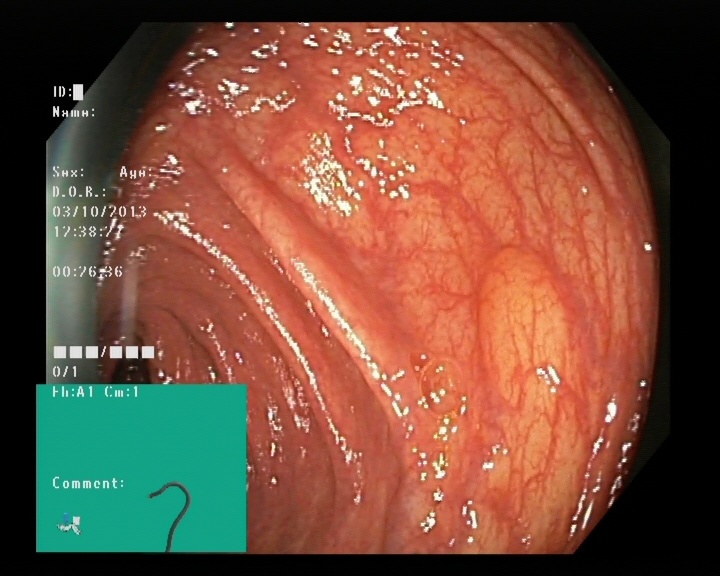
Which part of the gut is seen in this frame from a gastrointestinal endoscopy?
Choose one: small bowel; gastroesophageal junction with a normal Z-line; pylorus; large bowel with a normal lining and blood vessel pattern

large bowel with a normal lining and blood vessel pattern